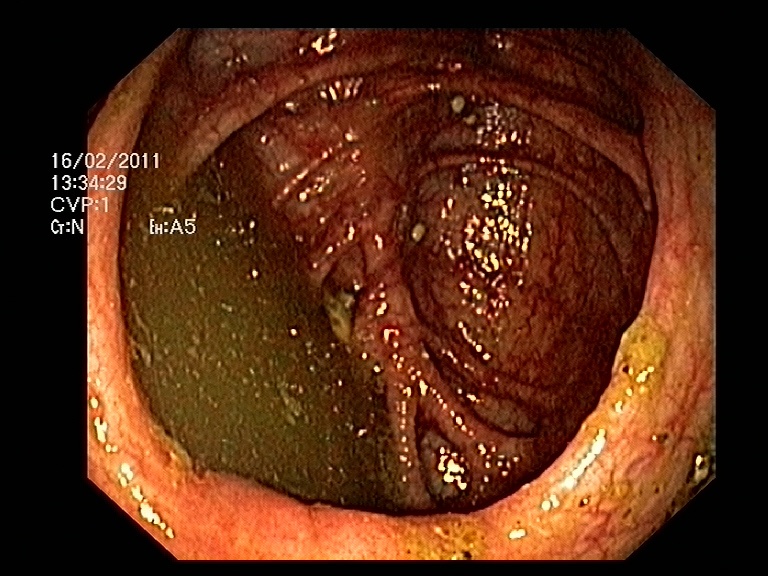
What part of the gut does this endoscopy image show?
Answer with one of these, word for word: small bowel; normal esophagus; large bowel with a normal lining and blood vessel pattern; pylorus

large bowel with a normal lining and blood vessel pattern